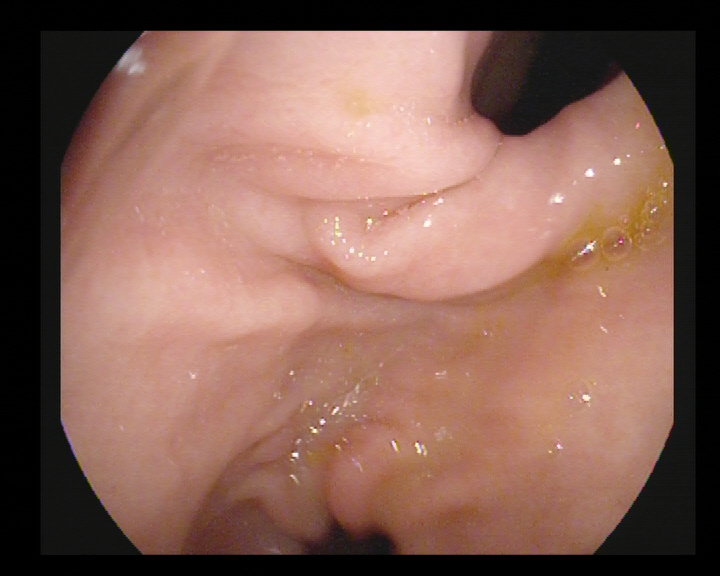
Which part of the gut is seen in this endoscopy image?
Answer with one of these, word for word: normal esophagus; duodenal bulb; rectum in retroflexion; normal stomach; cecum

normal stomach